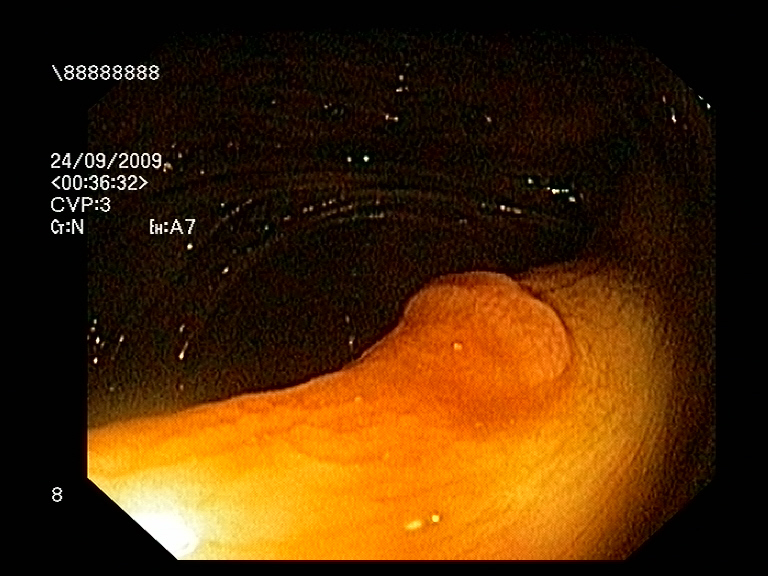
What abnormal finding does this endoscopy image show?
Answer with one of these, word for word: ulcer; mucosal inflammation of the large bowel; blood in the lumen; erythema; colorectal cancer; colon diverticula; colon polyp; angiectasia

colon polyp